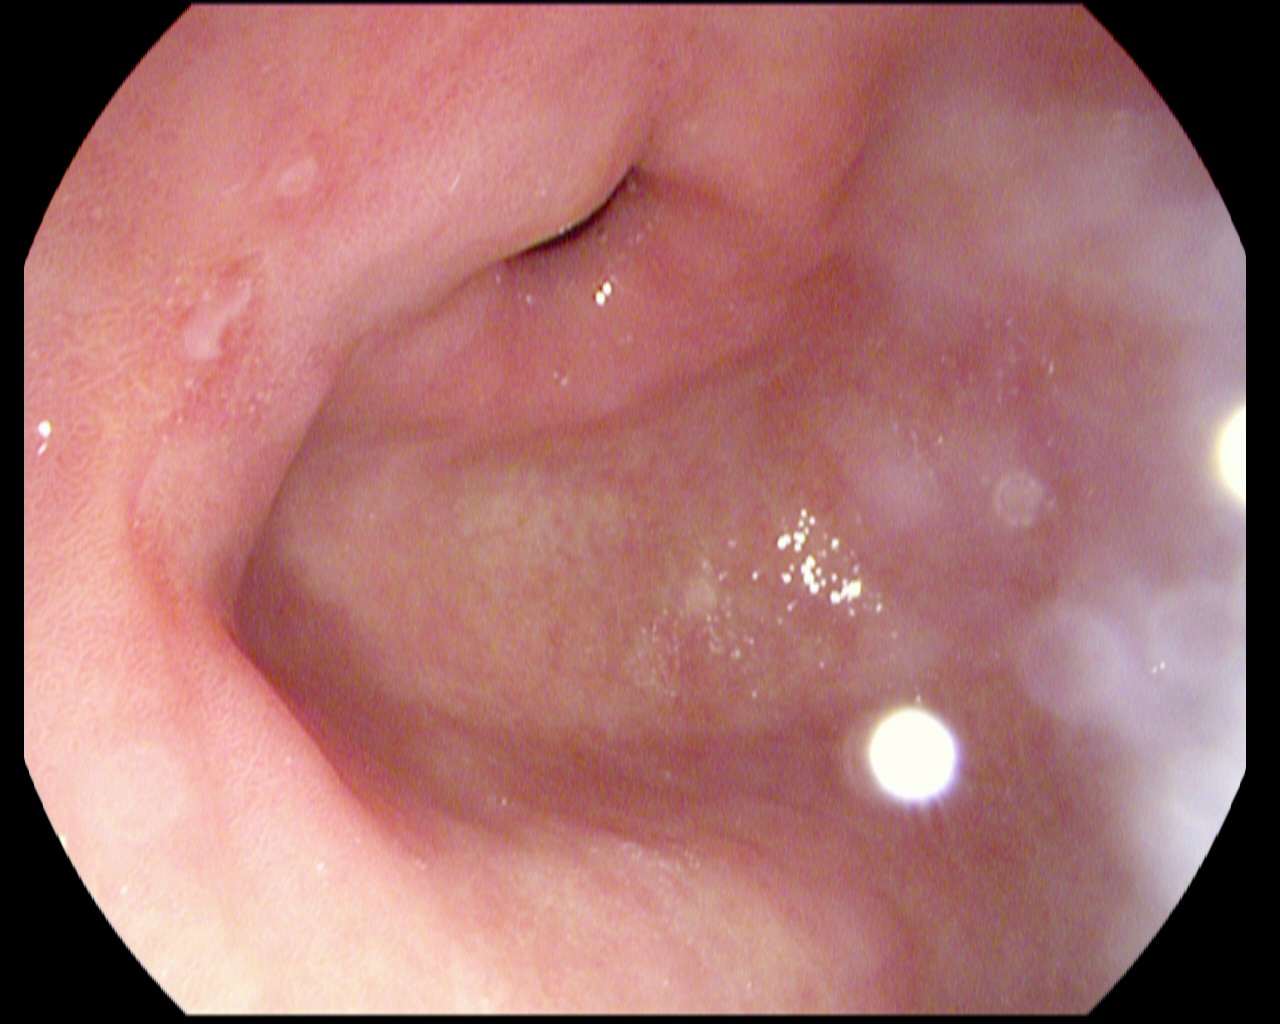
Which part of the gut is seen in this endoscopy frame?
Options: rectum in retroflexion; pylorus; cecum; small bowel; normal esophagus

pylorus